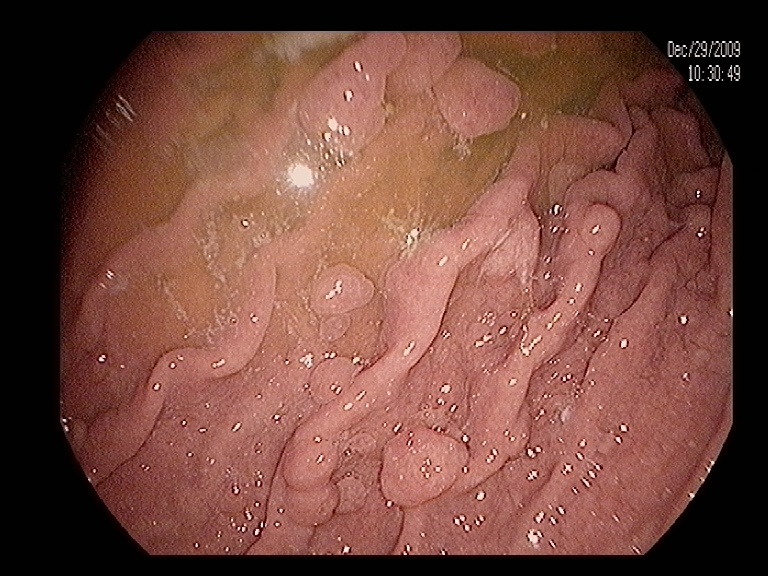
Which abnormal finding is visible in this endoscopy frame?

gastric polyp